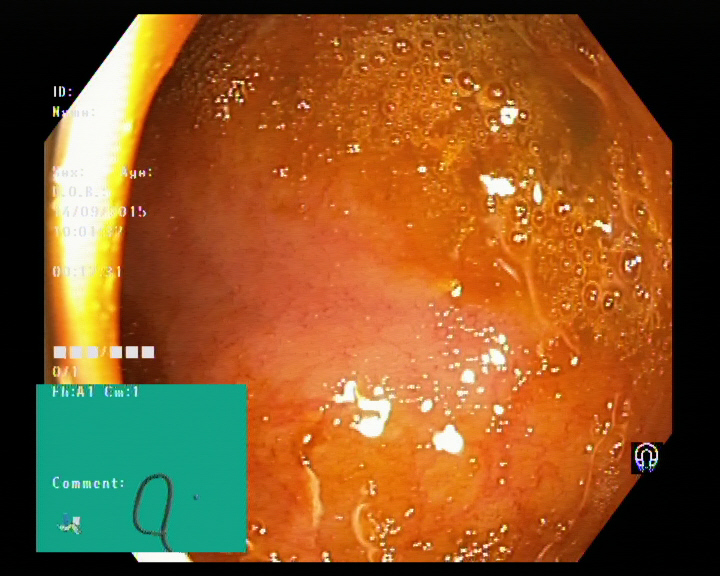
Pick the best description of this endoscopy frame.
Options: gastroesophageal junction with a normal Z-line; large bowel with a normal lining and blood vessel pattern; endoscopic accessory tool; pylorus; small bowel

large bowel with a normal lining and blood vessel pattern